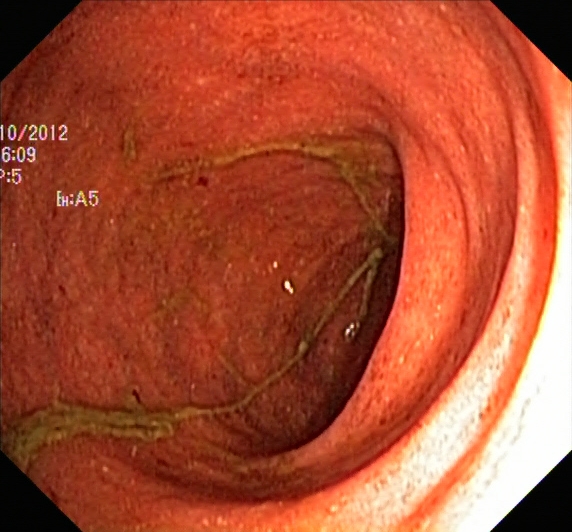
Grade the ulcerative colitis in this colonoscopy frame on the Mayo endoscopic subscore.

ulcerative colitis, Mayo endoscopic subscore 2